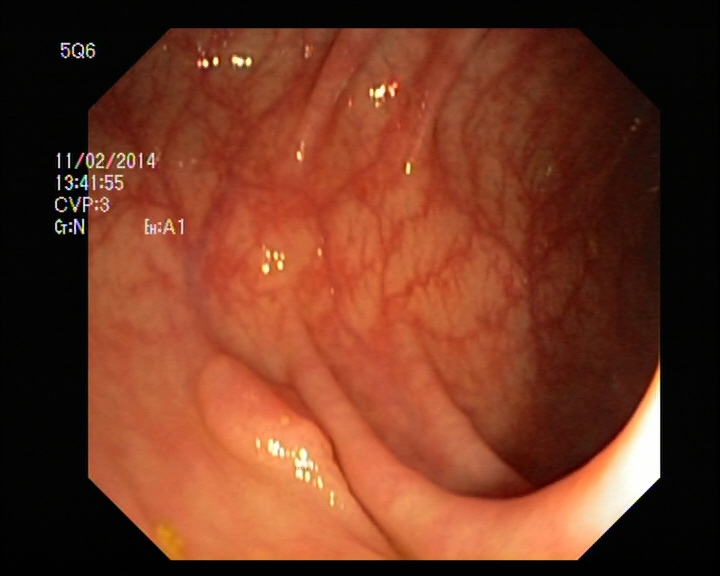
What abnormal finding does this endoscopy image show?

colon polyp